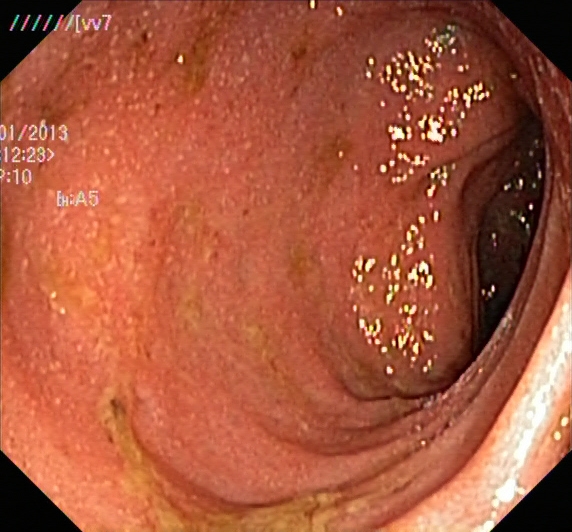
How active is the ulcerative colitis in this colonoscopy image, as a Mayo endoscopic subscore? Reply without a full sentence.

ulcerative colitis, Mayo endoscopic subscore 2